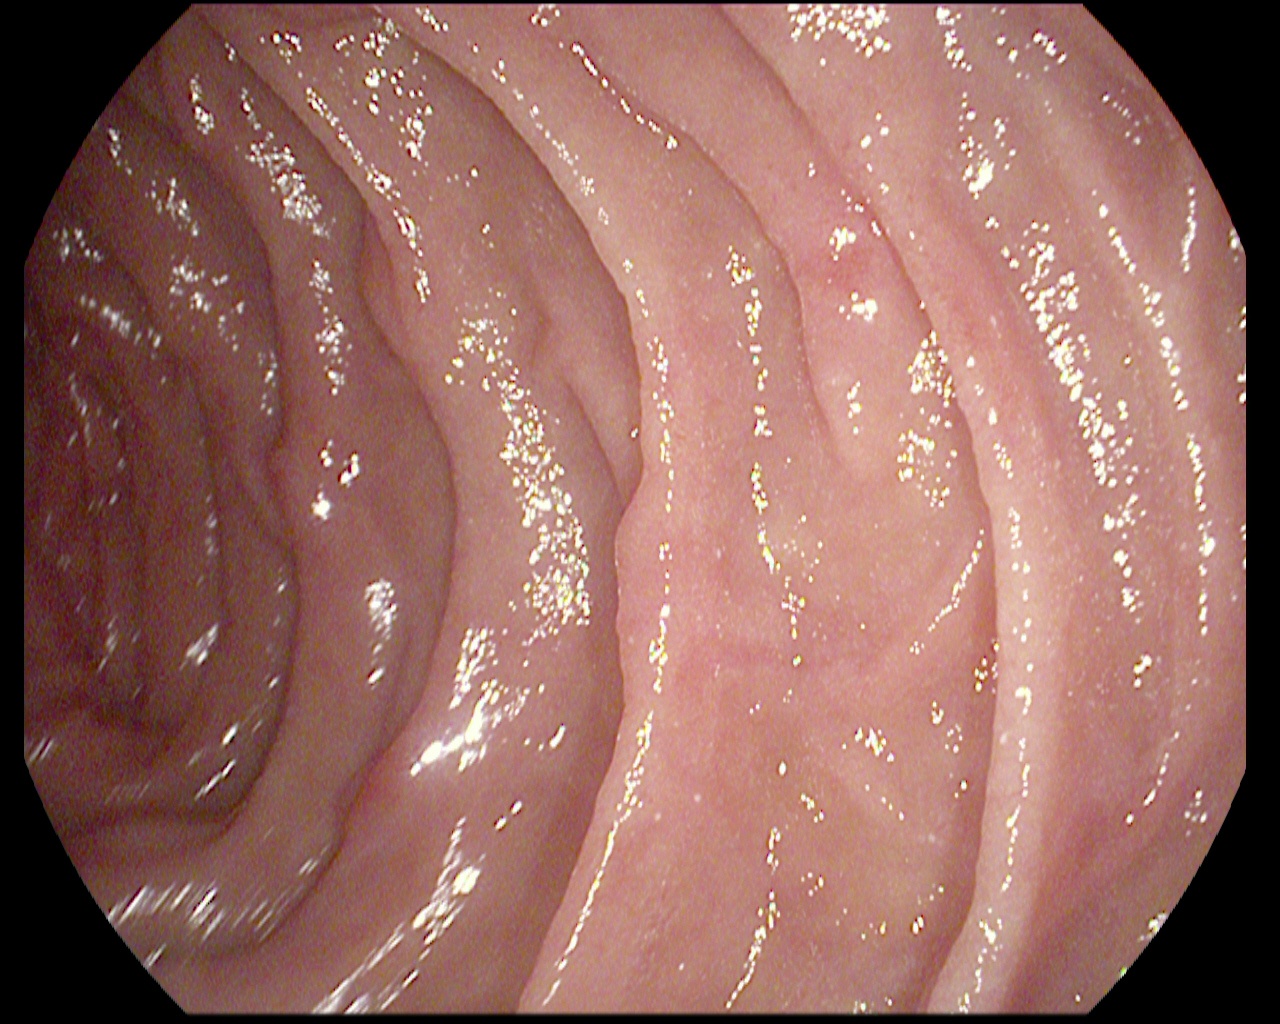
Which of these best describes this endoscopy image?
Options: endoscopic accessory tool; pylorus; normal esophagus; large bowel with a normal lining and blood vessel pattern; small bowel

small bowel